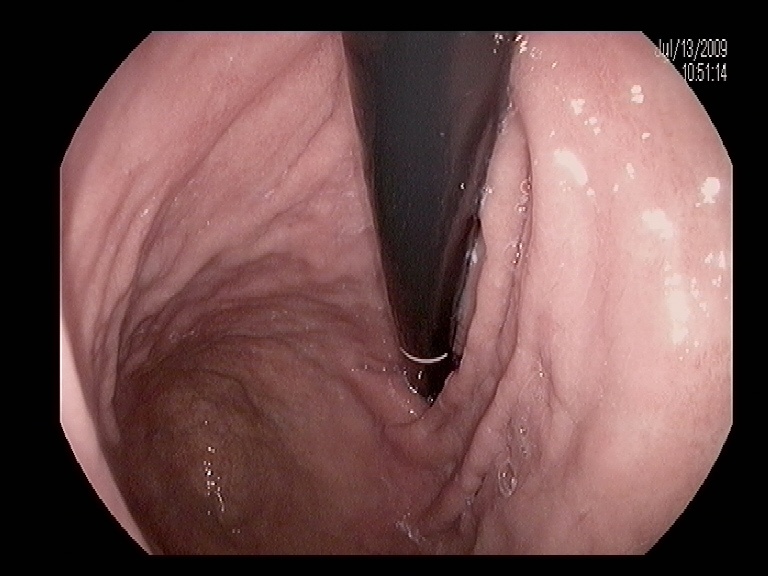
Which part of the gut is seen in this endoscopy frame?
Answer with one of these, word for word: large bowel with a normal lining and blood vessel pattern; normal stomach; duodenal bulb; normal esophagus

normal stomach